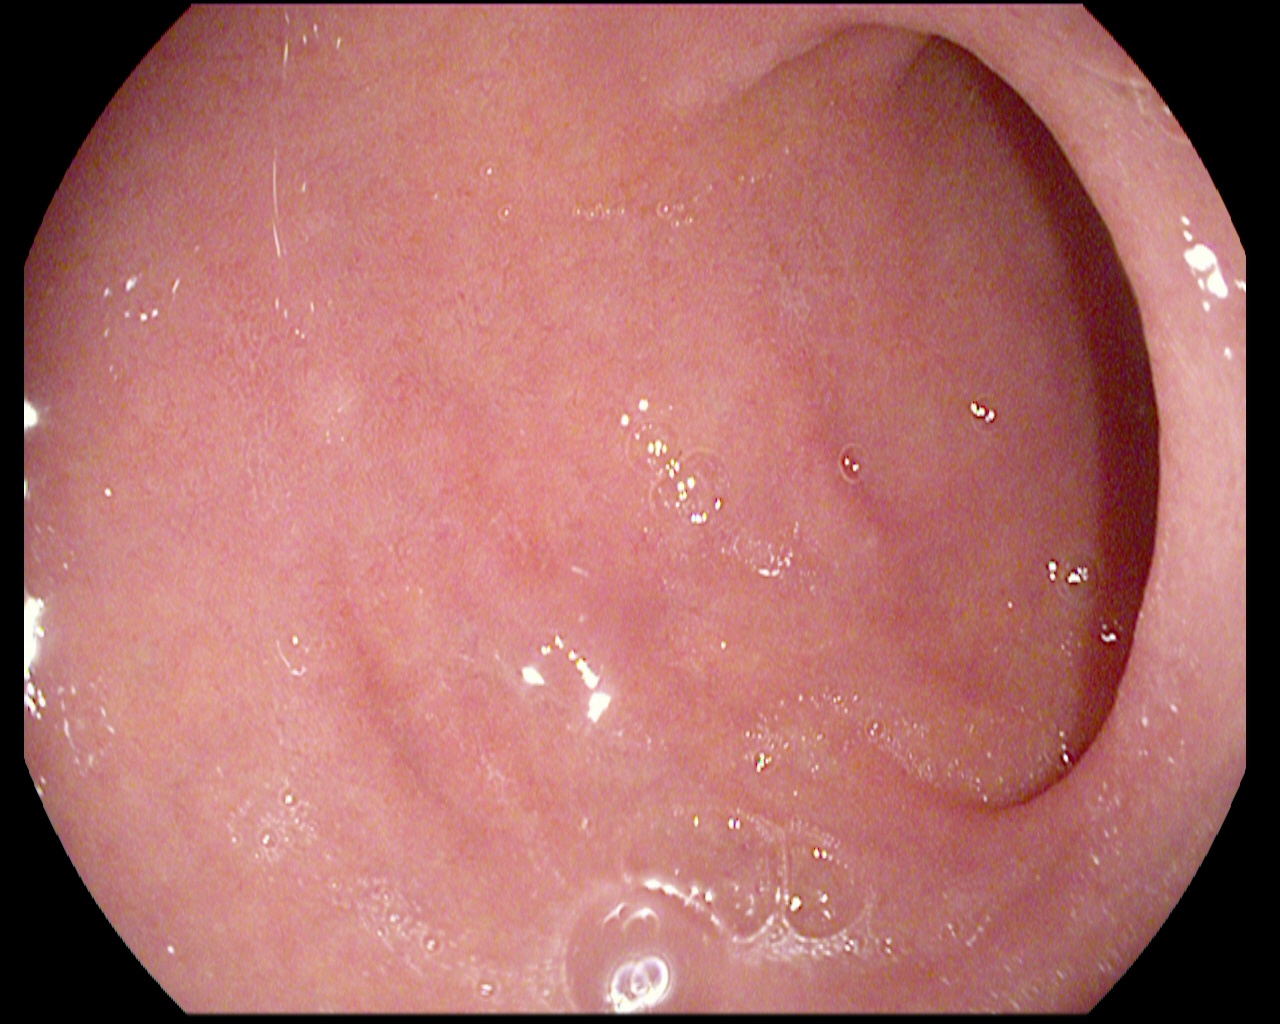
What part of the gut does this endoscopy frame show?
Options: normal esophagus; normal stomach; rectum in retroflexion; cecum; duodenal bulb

duodenal bulb